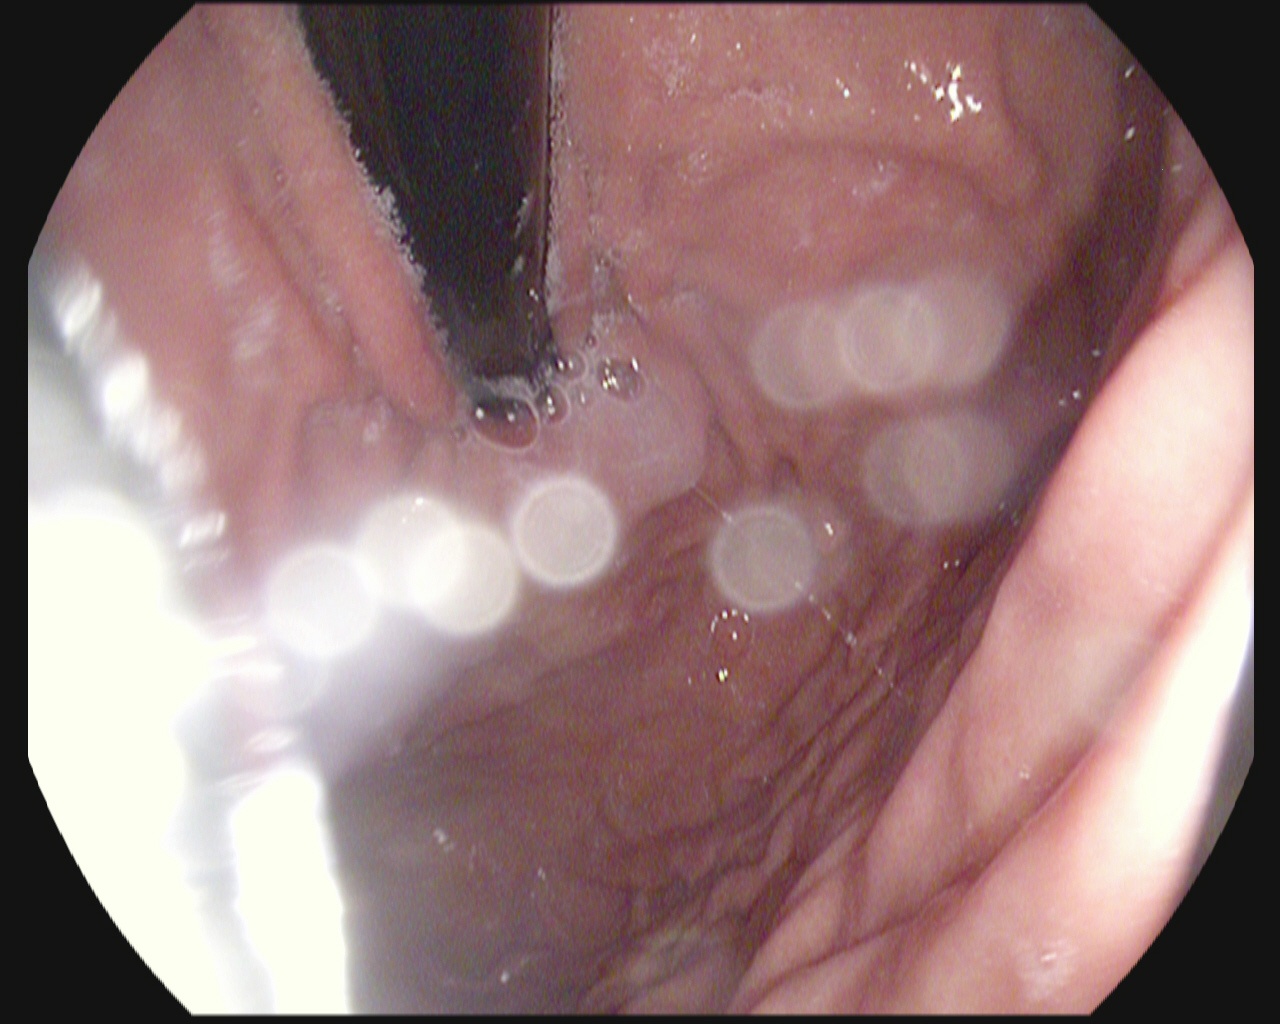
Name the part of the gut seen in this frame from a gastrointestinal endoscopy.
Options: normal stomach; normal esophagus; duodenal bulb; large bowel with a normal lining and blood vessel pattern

normal stomach